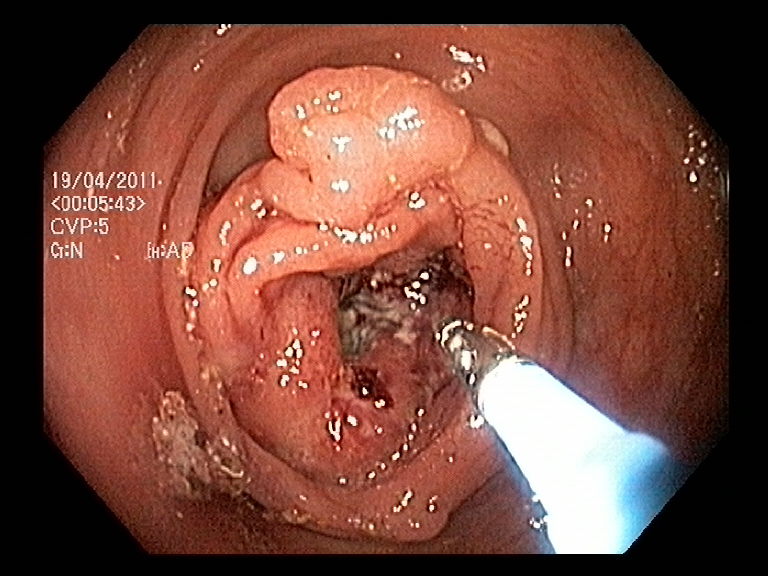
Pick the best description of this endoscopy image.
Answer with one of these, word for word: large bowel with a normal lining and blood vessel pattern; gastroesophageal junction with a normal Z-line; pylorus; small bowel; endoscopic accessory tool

endoscopic accessory tool